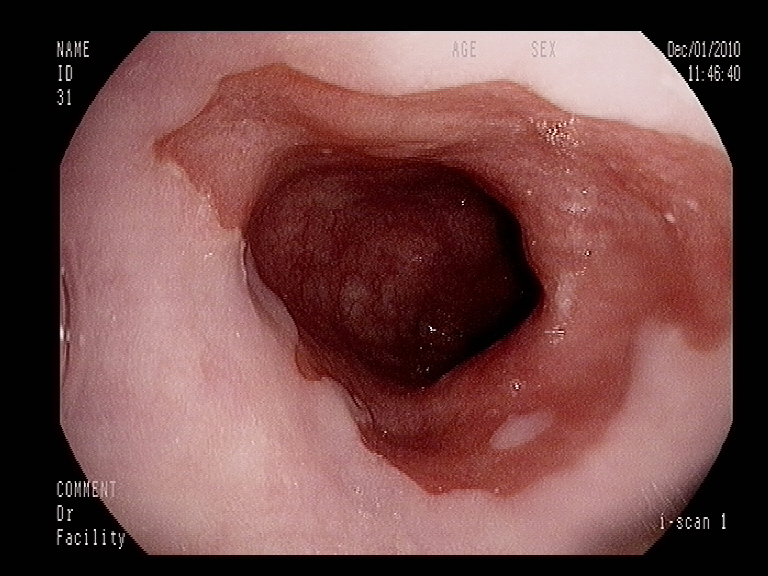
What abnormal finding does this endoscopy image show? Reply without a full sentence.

Barrett's esophagus